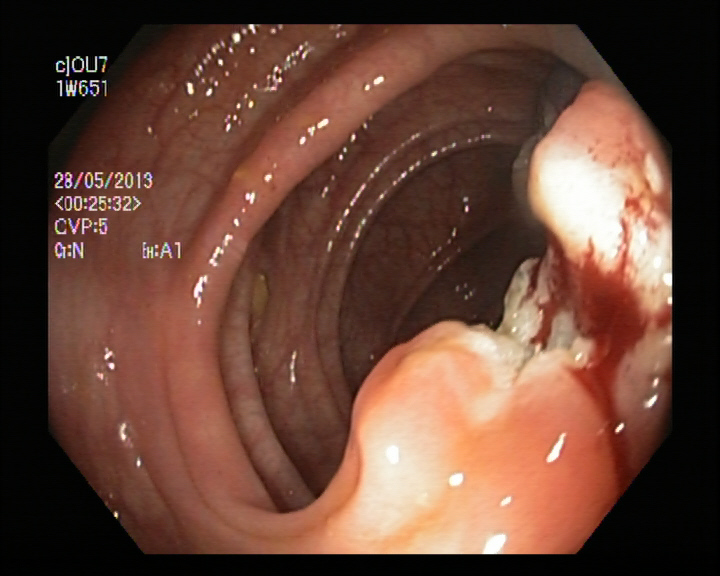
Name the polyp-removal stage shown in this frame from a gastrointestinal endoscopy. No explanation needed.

undyed resection margin (post-polypectomy)